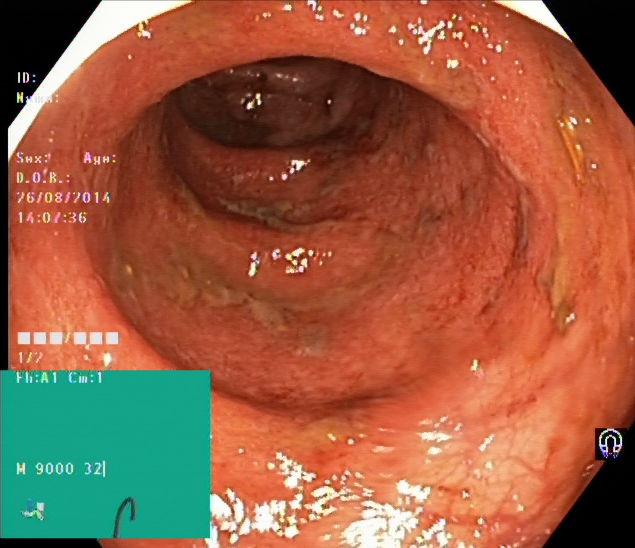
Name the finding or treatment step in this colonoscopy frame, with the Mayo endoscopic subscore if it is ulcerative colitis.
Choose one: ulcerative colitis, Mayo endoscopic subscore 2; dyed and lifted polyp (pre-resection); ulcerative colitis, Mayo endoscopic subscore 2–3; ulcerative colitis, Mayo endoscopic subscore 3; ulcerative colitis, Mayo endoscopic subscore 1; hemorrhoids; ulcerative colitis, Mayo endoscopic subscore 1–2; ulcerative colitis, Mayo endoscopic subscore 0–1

ulcerative colitis, Mayo endoscopic subscore 2